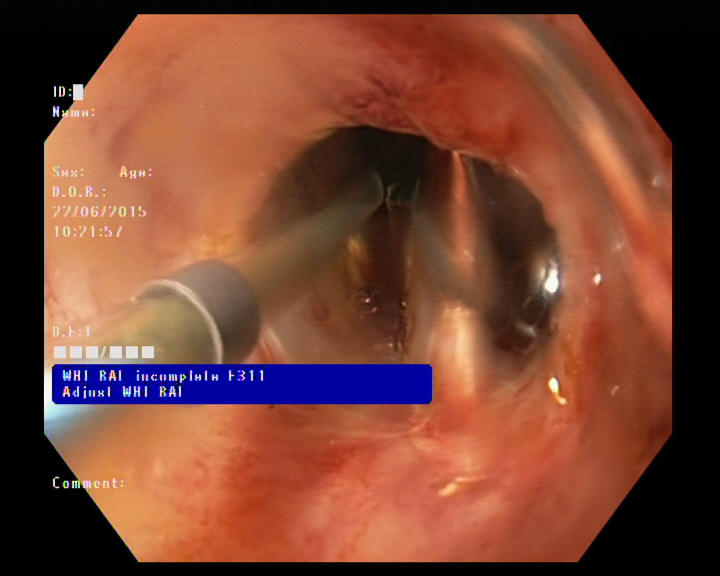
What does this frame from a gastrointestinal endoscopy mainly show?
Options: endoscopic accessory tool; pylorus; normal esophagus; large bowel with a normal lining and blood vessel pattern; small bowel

endoscopic accessory tool